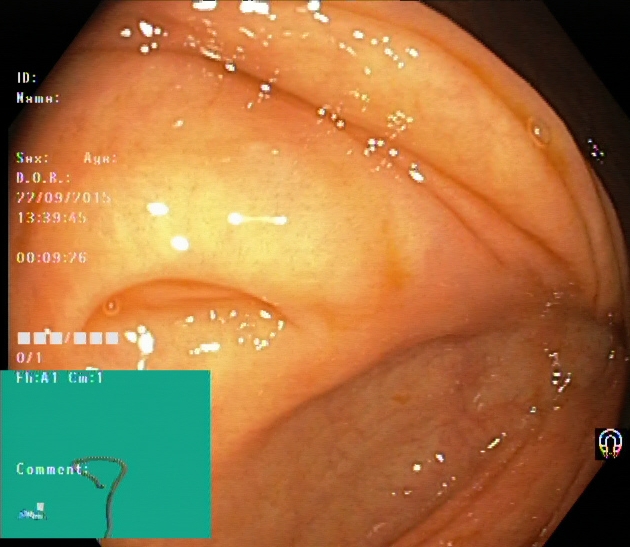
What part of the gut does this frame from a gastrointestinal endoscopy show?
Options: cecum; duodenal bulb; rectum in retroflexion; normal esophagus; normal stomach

cecum